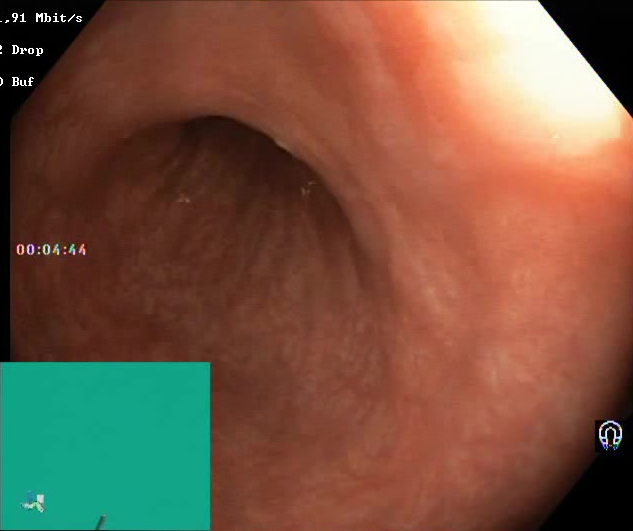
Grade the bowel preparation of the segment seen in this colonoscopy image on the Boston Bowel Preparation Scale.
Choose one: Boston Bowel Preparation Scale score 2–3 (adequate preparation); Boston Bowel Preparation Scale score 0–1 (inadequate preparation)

Boston Bowel Preparation Scale score 2–3 (adequate preparation)